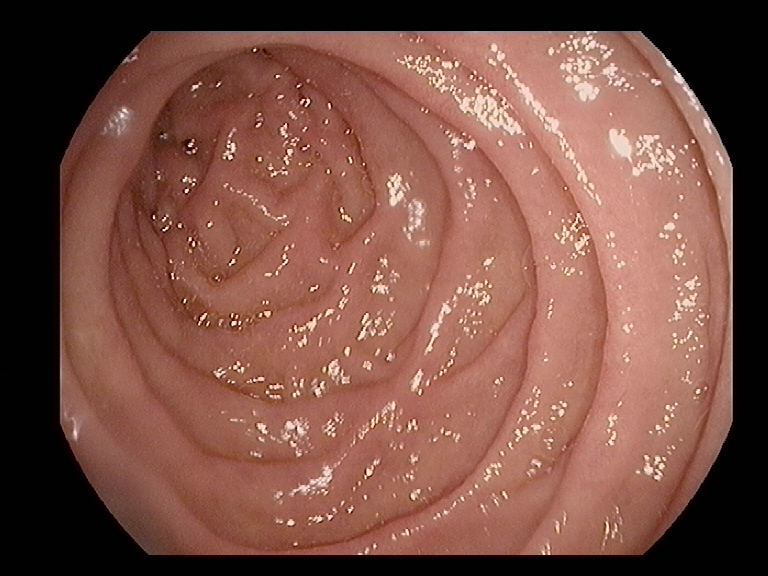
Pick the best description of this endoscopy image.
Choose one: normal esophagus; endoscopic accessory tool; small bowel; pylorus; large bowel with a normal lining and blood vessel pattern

small bowel